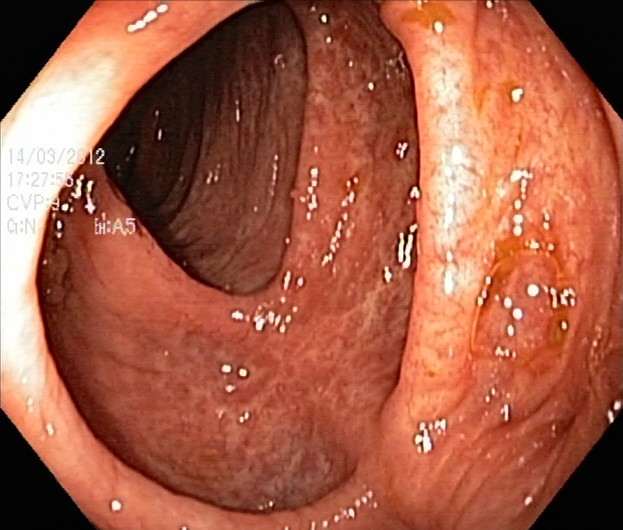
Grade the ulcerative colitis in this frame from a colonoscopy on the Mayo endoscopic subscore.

ulcerative colitis, Mayo endoscopic subscore 2